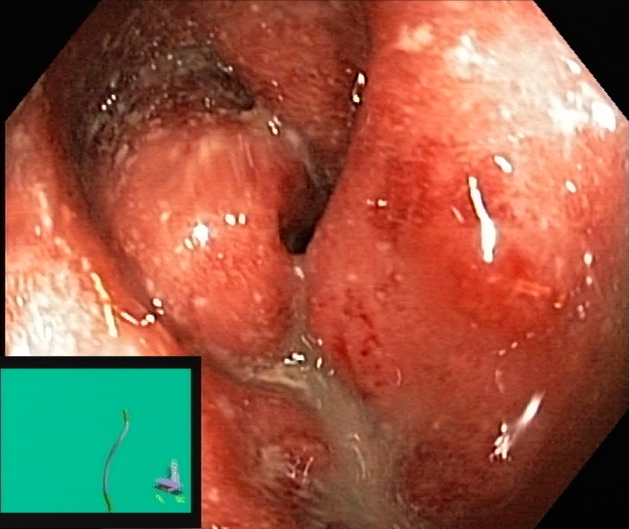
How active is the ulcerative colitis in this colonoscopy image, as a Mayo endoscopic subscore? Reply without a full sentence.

ulcerative colitis, Mayo endoscopic subscore 2–3